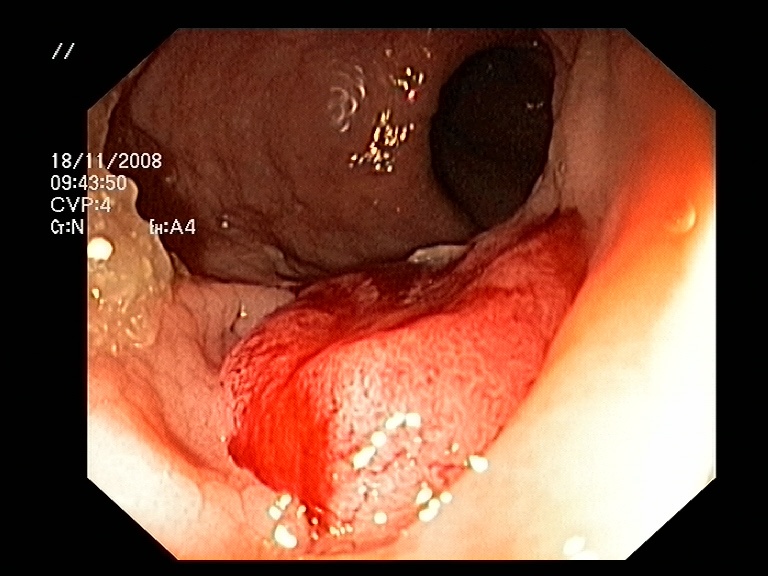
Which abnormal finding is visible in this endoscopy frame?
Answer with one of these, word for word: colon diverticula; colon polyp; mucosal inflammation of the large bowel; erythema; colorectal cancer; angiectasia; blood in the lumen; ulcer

colorectal cancer